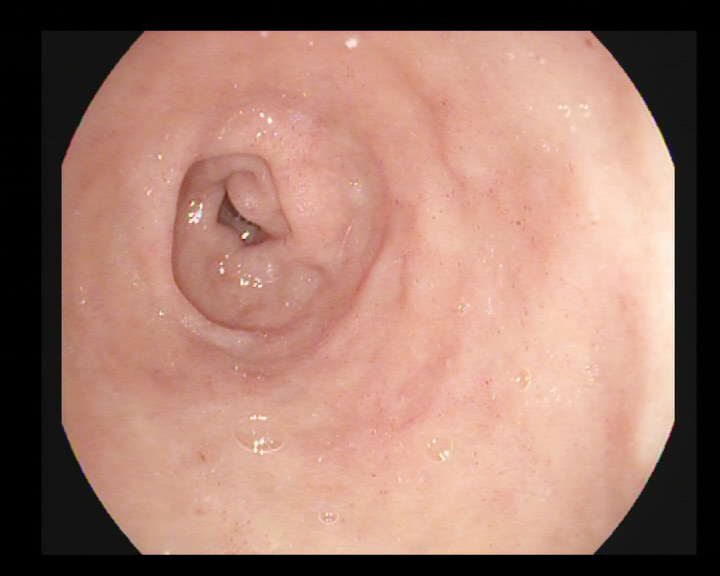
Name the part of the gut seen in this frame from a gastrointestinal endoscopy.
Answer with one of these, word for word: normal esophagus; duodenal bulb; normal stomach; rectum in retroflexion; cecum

duodenal bulb